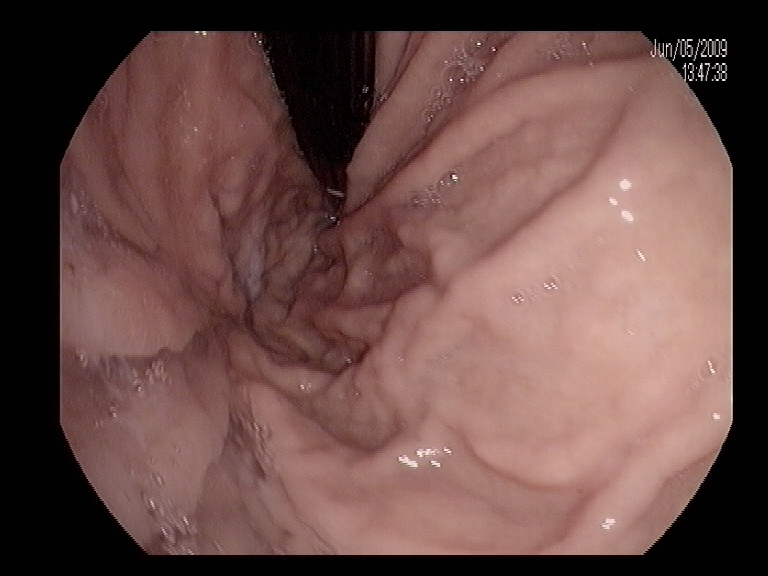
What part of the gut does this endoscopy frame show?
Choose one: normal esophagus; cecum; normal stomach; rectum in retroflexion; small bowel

normal stomach